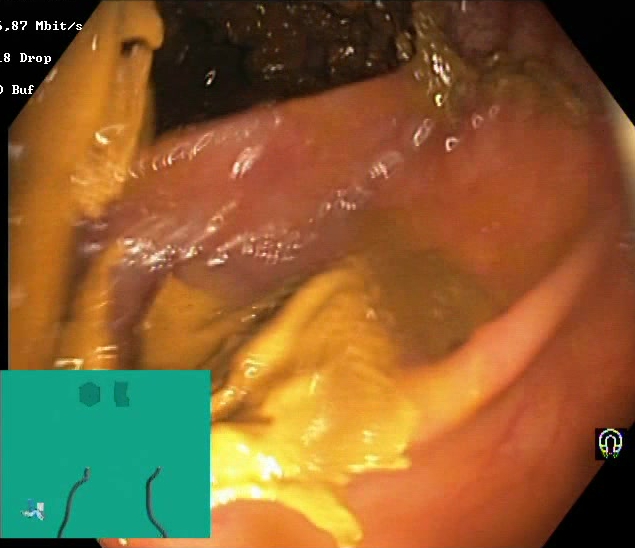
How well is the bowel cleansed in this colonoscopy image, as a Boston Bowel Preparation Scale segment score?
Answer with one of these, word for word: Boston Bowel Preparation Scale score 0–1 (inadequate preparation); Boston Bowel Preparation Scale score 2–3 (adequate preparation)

Boston Bowel Preparation Scale score 0–1 (inadequate preparation)